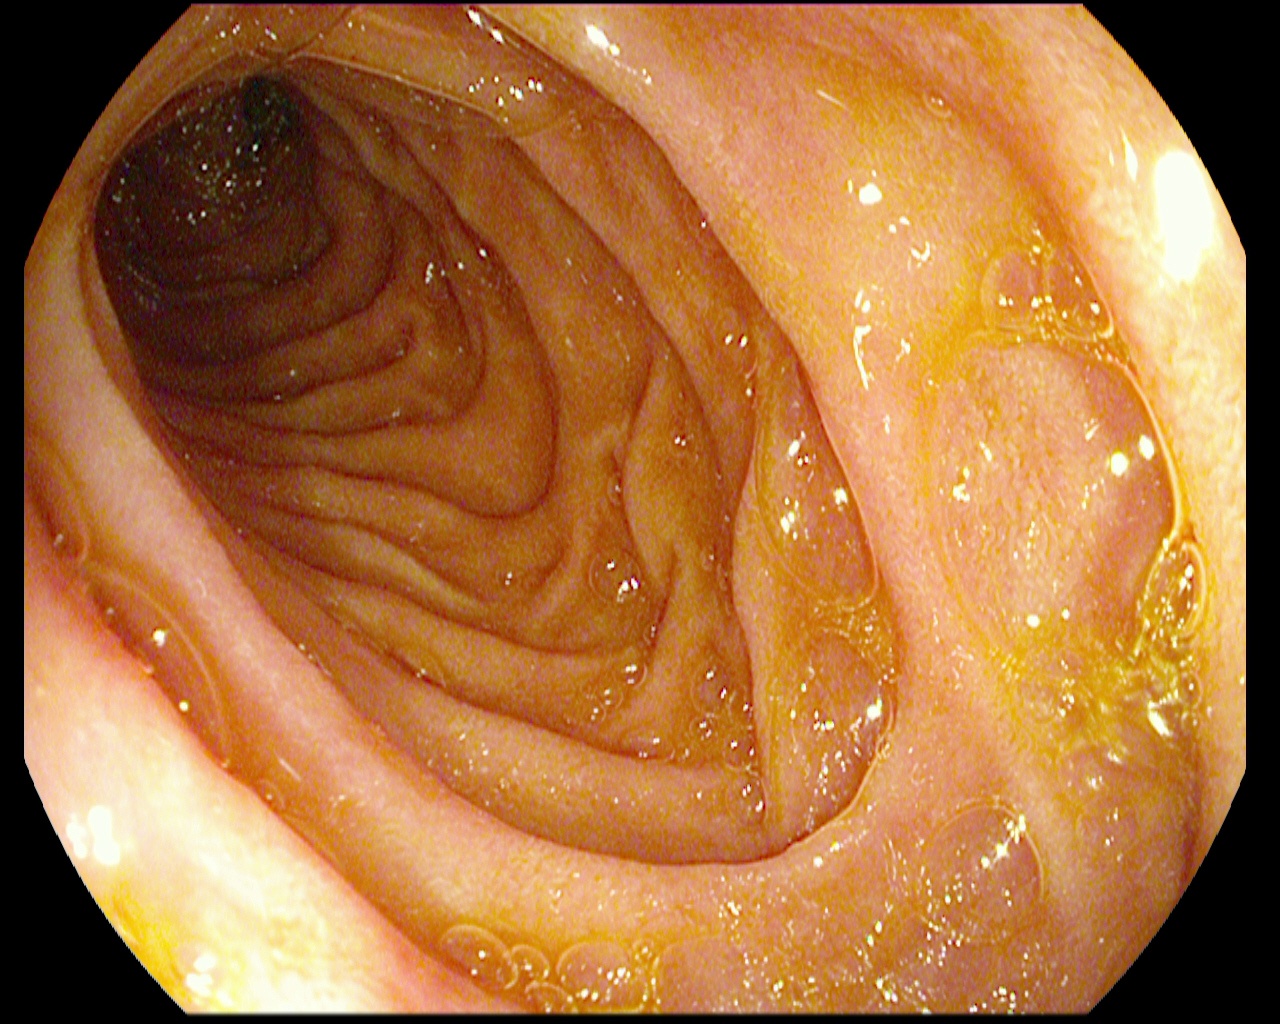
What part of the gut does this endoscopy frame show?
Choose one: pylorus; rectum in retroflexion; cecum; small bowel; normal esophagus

small bowel